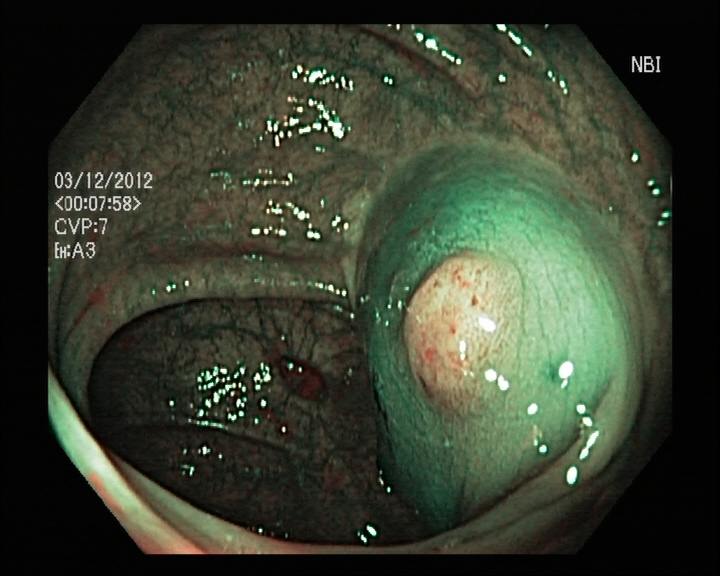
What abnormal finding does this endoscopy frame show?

colon polyp